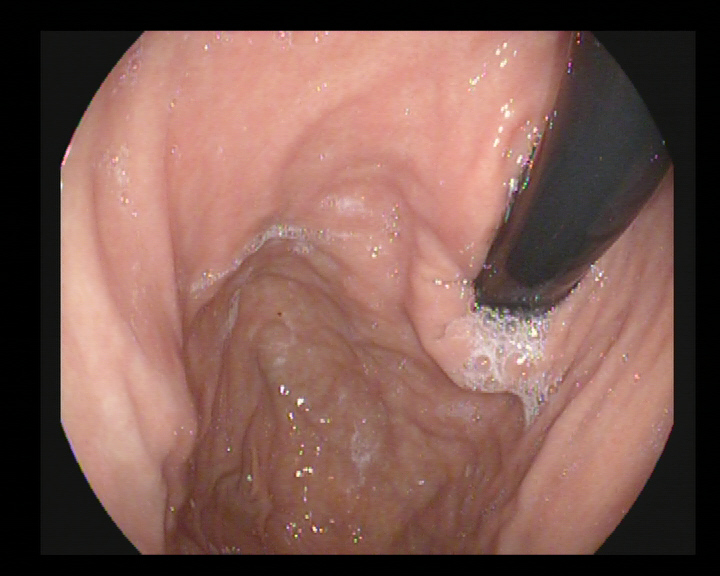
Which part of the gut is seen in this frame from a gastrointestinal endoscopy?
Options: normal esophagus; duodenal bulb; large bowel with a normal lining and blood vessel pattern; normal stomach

normal stomach